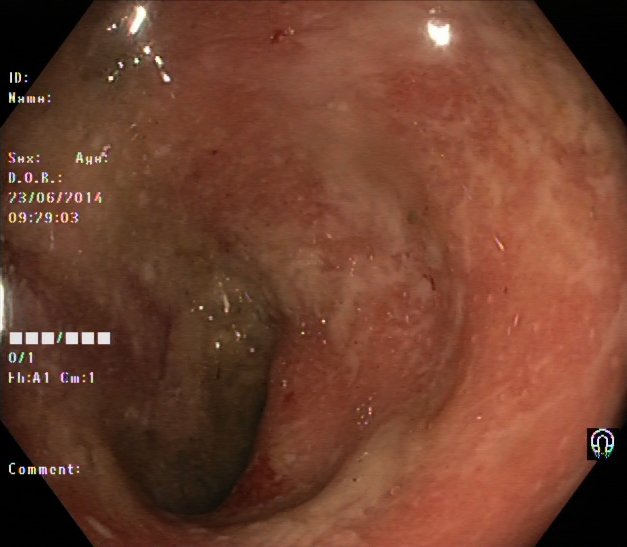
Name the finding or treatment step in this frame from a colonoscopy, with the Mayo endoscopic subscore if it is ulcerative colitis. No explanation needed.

ulcerative colitis, Mayo endoscopic subscore 2